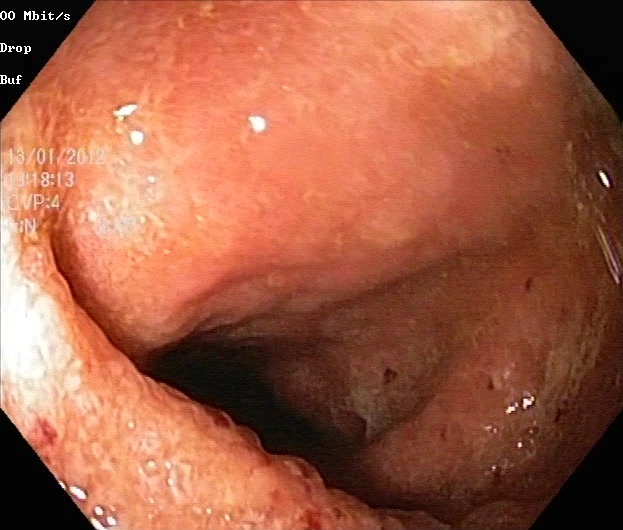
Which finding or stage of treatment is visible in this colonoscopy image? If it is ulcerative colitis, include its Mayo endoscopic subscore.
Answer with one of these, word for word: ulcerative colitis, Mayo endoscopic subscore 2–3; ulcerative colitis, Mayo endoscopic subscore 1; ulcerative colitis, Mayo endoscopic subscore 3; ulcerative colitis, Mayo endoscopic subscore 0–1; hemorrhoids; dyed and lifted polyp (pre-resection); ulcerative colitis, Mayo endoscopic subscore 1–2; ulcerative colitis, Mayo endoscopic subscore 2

ulcerative colitis, Mayo endoscopic subscore 2